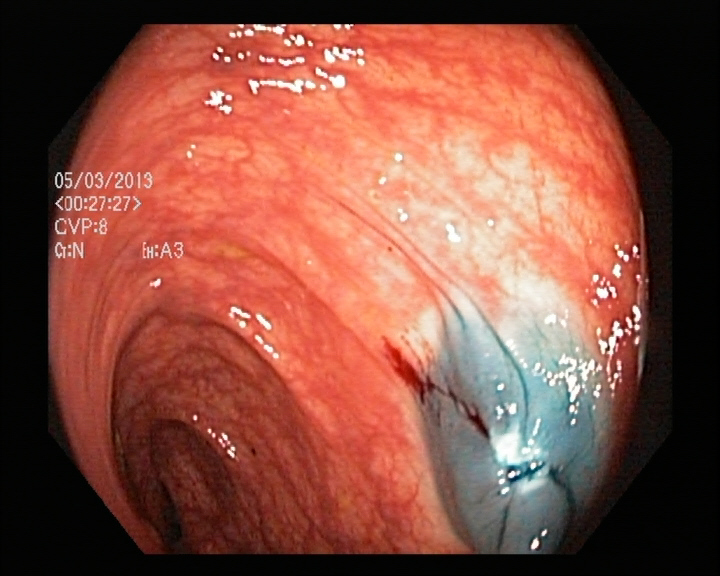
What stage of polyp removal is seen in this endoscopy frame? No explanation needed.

dyed resection margin (post-polypectomy)